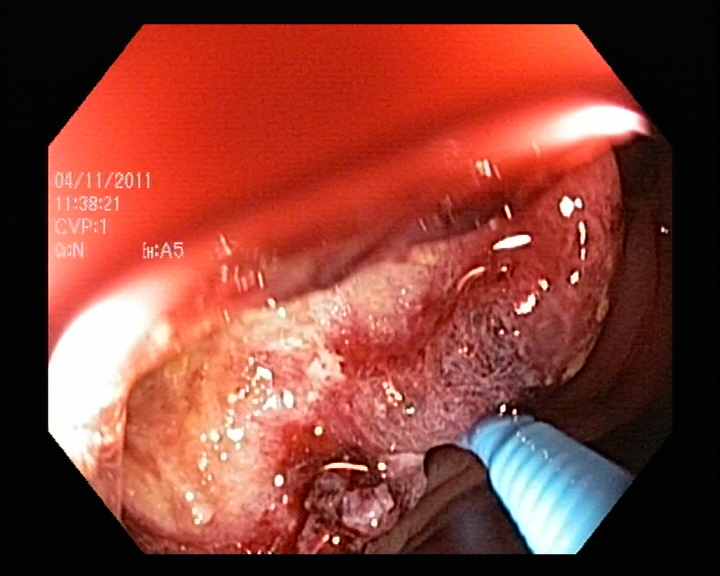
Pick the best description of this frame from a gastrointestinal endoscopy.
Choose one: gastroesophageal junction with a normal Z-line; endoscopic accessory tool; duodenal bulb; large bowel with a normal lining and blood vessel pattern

endoscopic accessory tool